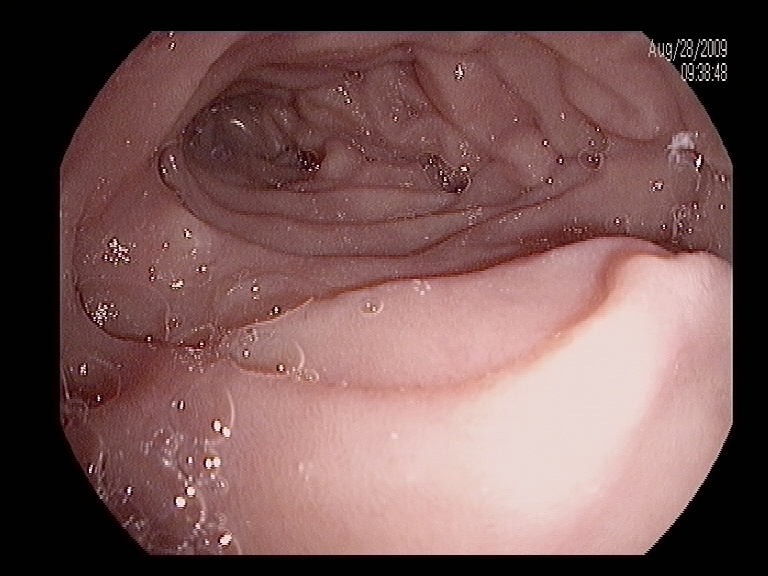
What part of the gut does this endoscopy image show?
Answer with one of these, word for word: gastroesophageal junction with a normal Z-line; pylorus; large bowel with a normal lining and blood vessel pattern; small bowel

small bowel